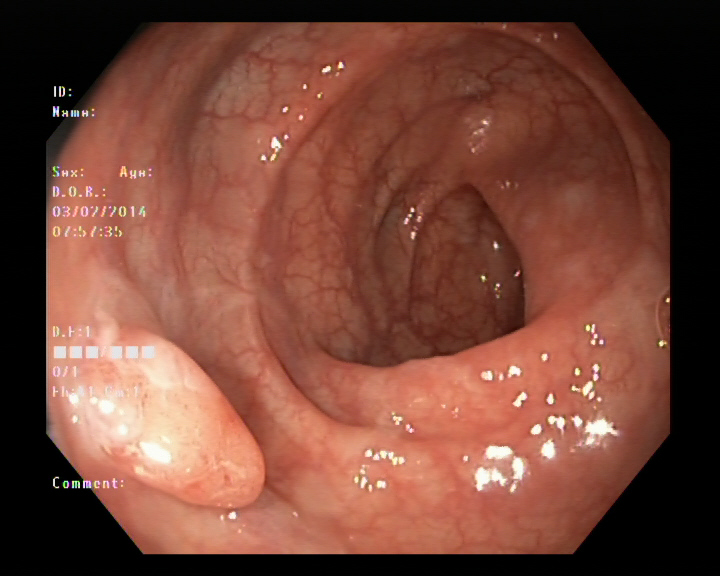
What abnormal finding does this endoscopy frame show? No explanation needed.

colon polyp